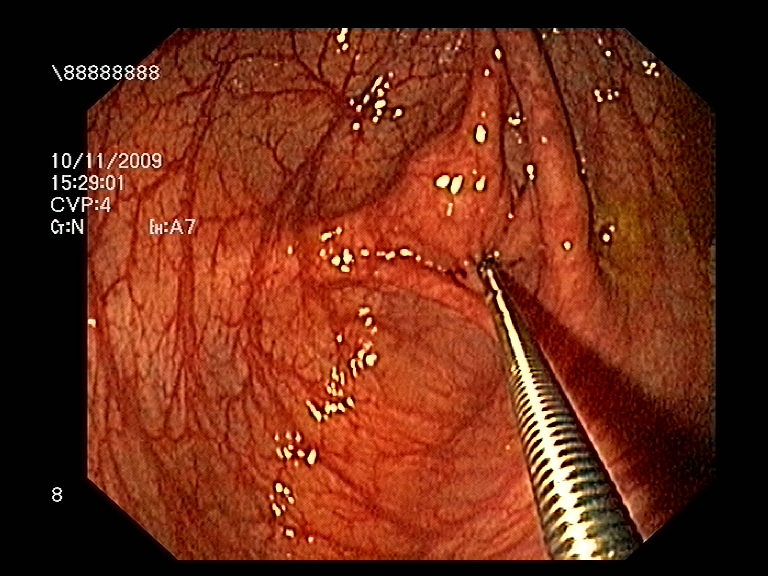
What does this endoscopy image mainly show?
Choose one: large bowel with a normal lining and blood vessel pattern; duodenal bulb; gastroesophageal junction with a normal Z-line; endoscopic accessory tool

endoscopic accessory tool